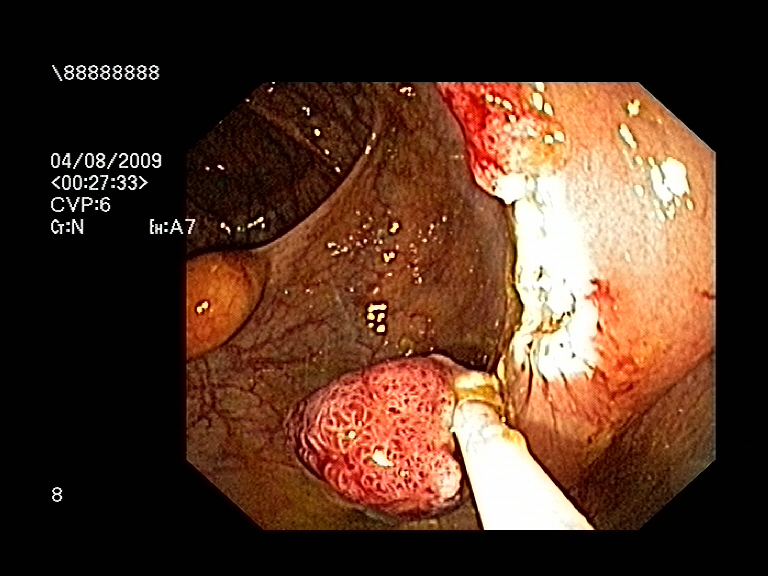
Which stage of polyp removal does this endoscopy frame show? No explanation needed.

resected polyp